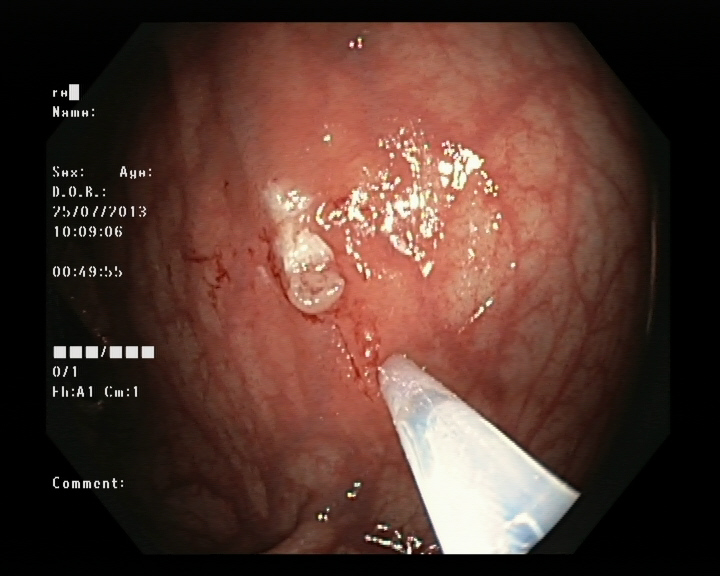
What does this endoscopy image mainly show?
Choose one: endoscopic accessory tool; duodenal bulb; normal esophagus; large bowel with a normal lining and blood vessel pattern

endoscopic accessory tool